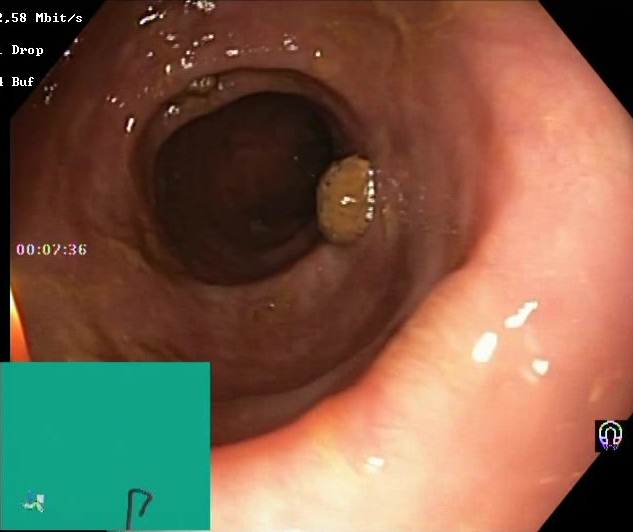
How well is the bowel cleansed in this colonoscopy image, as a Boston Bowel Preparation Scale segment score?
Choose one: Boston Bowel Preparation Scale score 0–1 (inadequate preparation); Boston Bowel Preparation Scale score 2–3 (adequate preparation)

Boston Bowel Preparation Scale score 2–3 (adequate preparation)